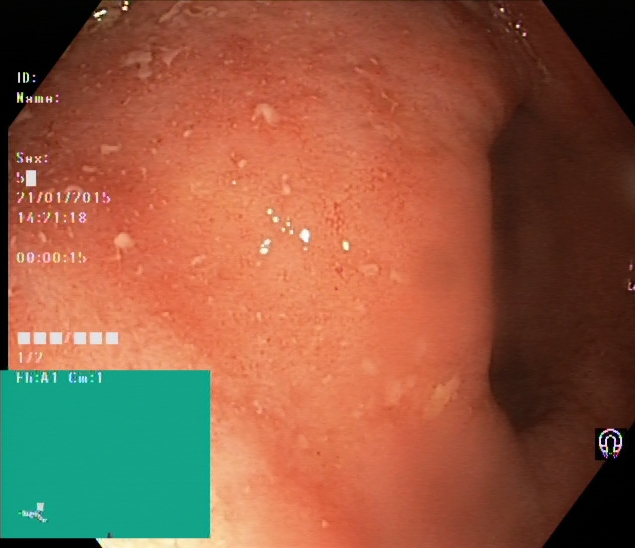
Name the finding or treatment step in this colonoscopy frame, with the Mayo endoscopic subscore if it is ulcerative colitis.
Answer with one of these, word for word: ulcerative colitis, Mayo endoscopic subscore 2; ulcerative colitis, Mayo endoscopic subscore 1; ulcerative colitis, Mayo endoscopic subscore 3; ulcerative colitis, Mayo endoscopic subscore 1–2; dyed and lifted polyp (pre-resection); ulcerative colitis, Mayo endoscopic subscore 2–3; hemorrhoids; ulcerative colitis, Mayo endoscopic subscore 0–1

ulcerative colitis, Mayo endoscopic subscore 2